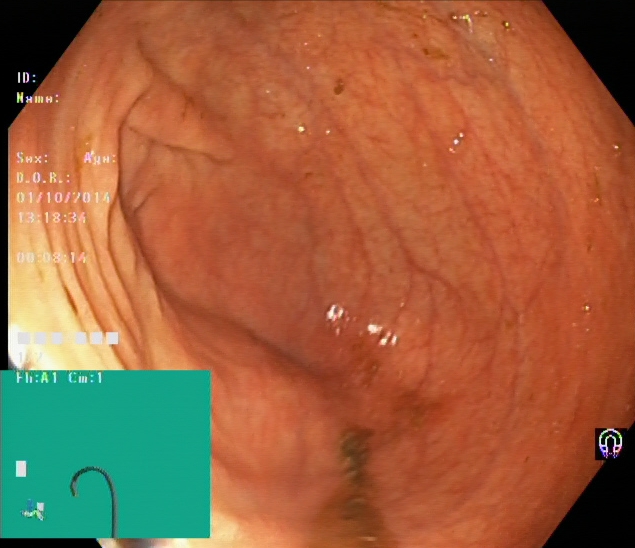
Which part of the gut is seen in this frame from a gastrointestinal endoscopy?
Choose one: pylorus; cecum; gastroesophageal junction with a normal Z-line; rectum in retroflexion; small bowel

cecum